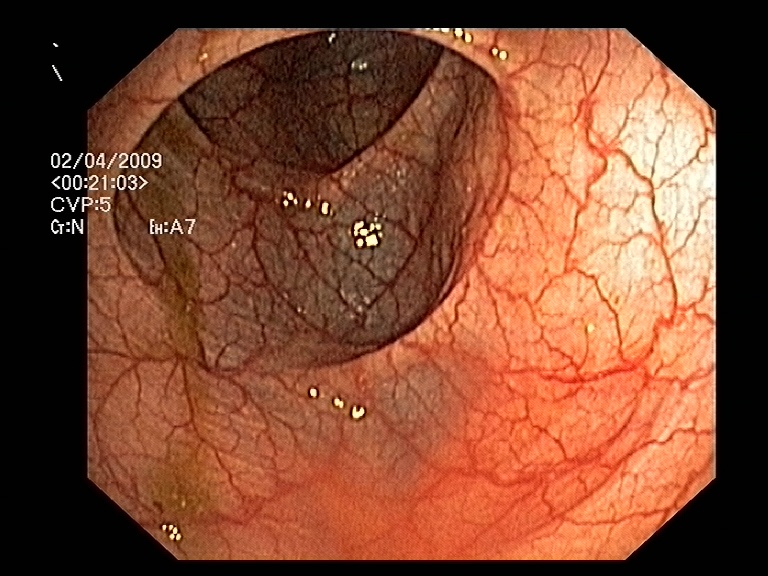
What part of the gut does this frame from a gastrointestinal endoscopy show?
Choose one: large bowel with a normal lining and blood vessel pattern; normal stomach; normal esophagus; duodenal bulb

large bowel with a normal lining and blood vessel pattern